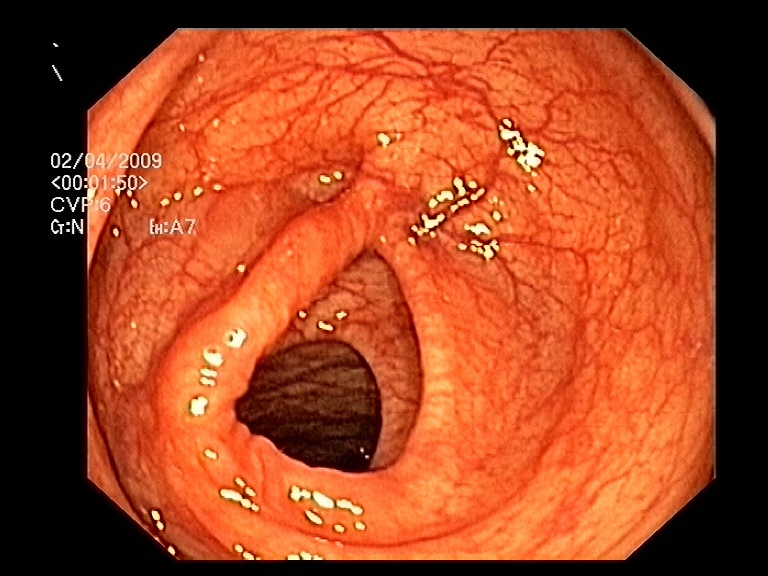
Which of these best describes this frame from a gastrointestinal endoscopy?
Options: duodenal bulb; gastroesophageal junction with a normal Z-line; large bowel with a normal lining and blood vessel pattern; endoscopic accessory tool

large bowel with a normal lining and blood vessel pattern